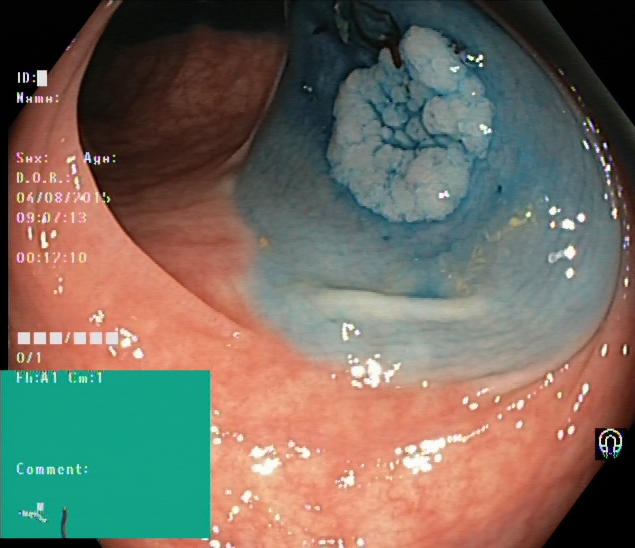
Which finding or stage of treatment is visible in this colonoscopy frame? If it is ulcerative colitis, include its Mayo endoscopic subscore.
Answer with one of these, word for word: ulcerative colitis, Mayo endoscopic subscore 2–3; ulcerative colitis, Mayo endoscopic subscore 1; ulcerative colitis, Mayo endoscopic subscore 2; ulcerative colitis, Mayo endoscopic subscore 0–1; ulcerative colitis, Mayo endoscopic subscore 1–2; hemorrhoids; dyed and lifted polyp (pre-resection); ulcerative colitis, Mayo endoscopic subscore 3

dyed and lifted polyp (pre-resection)